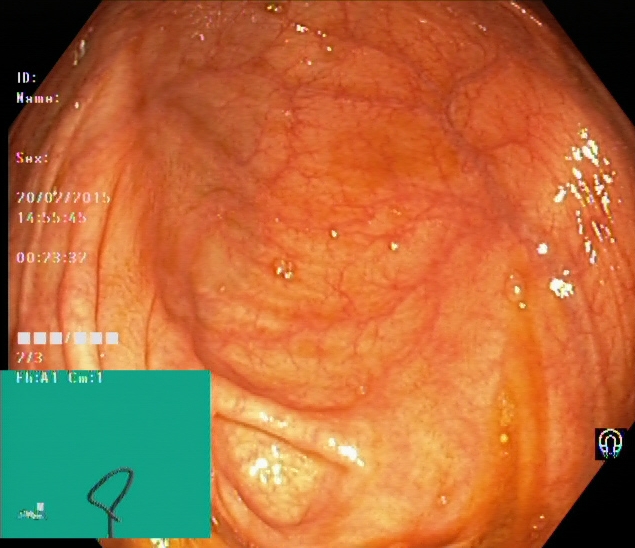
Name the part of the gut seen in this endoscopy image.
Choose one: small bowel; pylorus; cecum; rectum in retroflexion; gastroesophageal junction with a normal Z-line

cecum